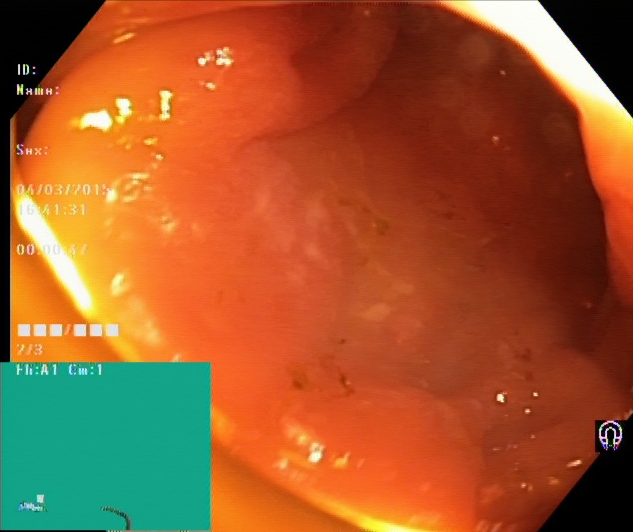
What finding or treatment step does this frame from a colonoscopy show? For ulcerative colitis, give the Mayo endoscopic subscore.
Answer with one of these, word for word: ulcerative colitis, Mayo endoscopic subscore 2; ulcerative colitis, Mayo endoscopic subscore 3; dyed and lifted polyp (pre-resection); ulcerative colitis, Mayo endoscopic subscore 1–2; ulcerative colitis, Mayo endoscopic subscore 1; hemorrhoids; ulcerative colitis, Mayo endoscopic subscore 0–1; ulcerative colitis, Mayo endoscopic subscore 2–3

ulcerative colitis, Mayo endoscopic subscore 2